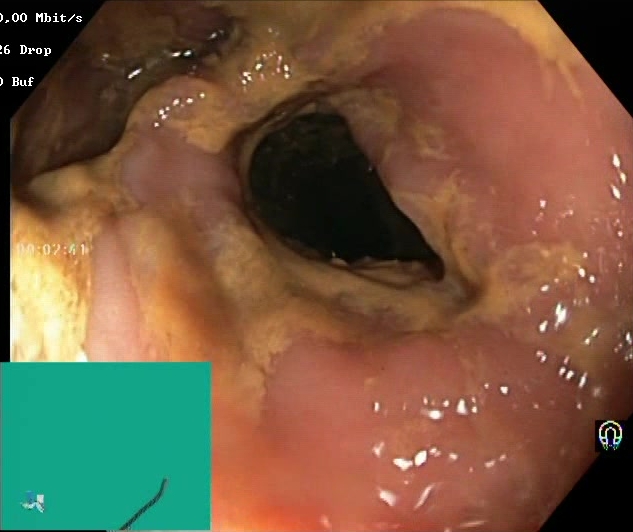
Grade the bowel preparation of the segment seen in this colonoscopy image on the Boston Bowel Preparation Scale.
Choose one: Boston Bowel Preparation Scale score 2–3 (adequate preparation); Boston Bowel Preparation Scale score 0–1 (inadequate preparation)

Boston Bowel Preparation Scale score 0–1 (inadequate preparation)